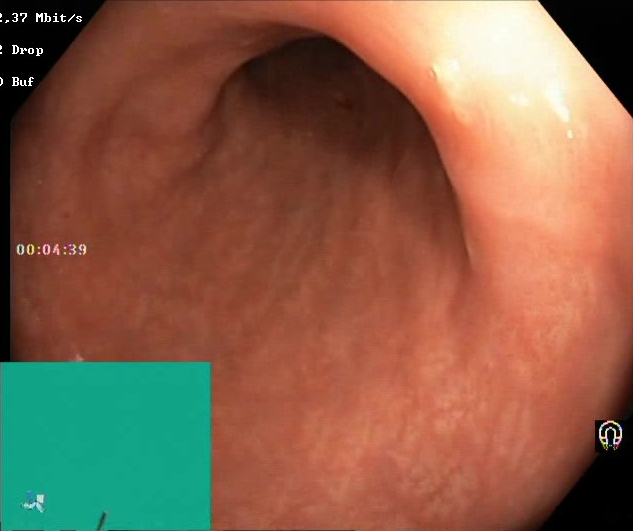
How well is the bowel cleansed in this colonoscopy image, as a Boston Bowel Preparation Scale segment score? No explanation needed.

Boston Bowel Preparation Scale score 2–3 (adequate preparation)